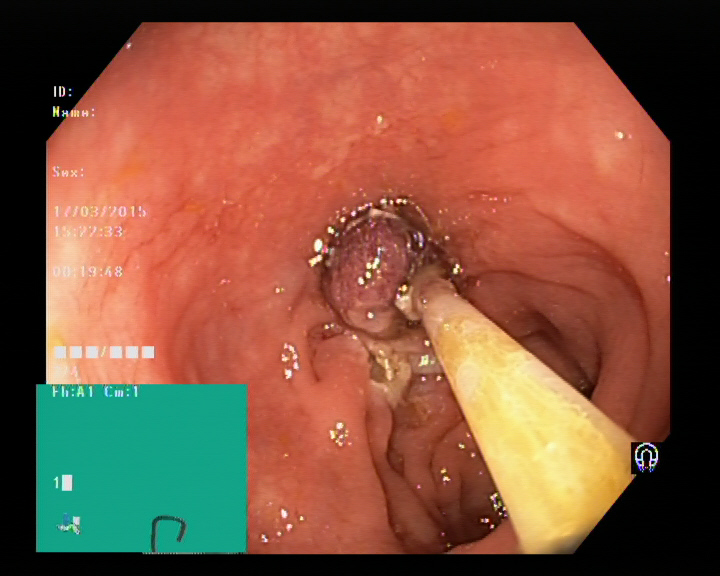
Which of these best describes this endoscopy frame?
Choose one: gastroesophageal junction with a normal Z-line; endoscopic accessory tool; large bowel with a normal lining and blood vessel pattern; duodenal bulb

endoscopic accessory tool